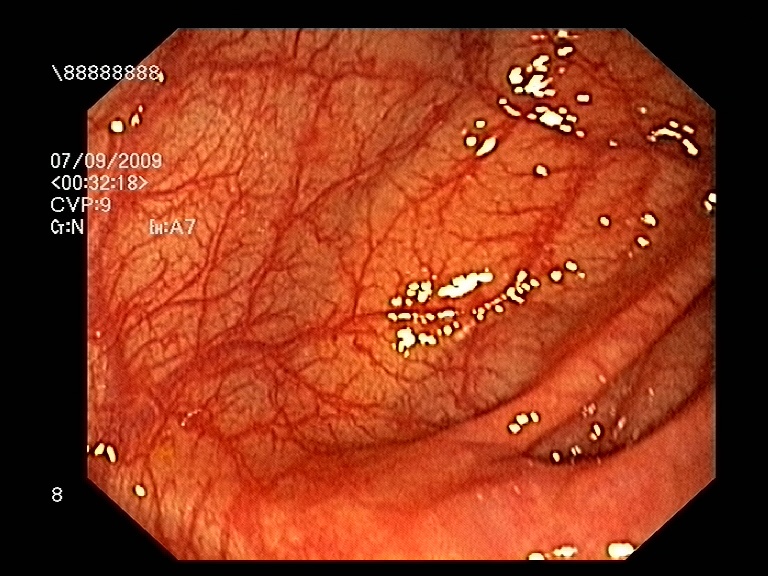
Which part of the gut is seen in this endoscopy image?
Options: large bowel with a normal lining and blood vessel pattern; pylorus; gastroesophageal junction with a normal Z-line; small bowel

large bowel with a normal lining and blood vessel pattern